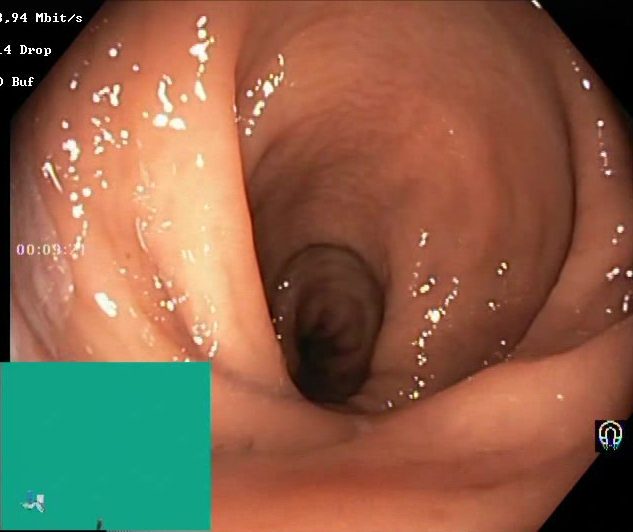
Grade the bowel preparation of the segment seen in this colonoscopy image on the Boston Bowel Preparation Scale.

Boston Bowel Preparation Scale score 2–3 (adequate preparation)